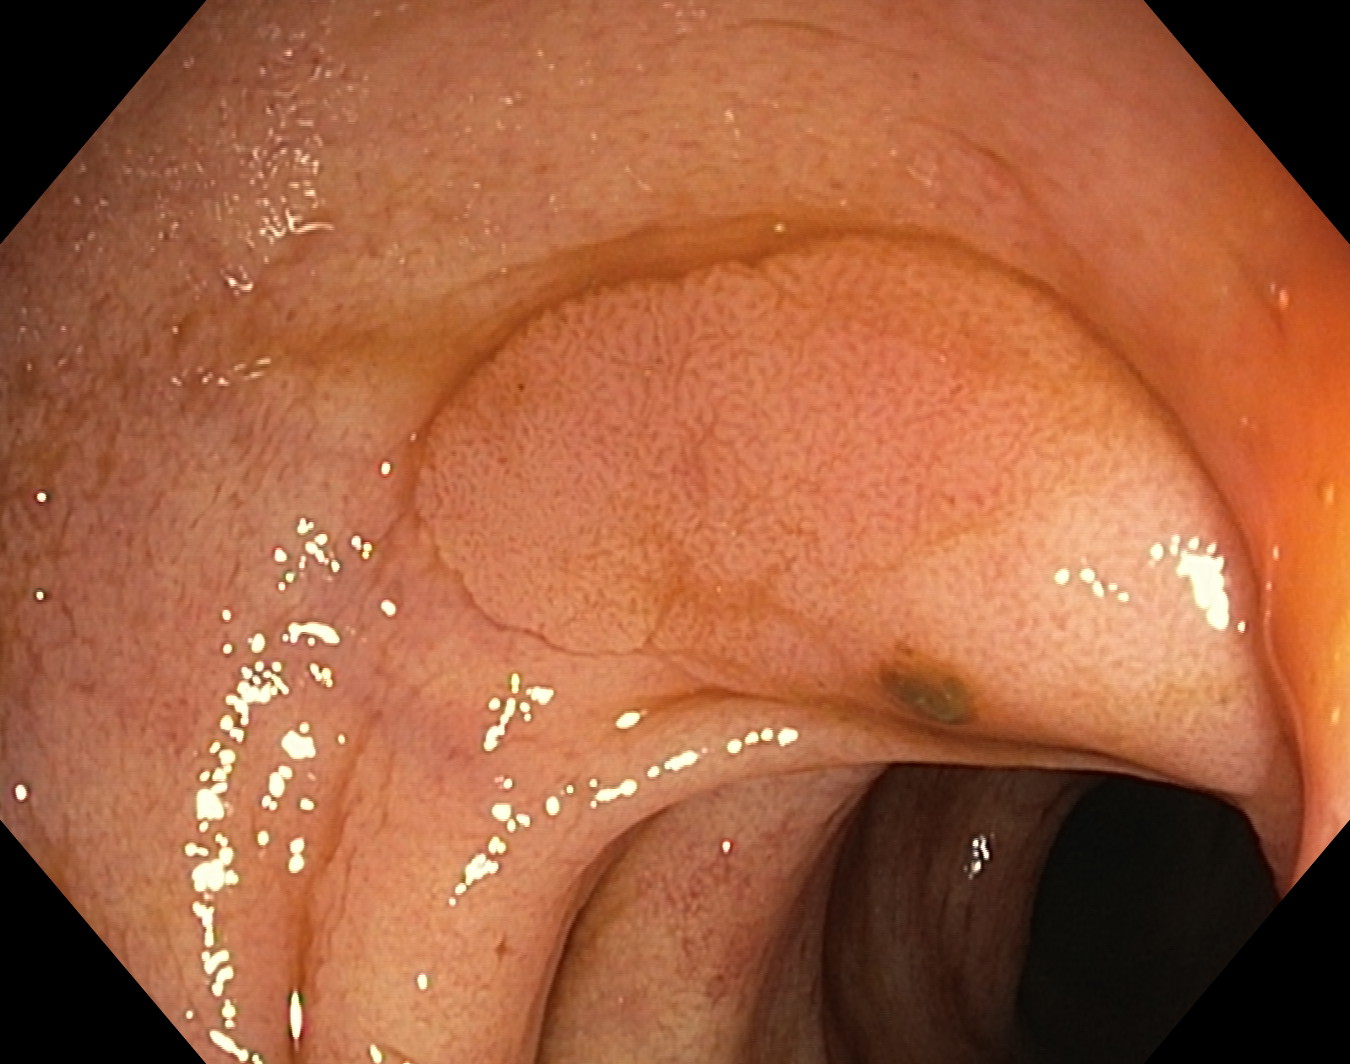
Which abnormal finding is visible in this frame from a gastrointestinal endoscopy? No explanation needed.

colon polyp